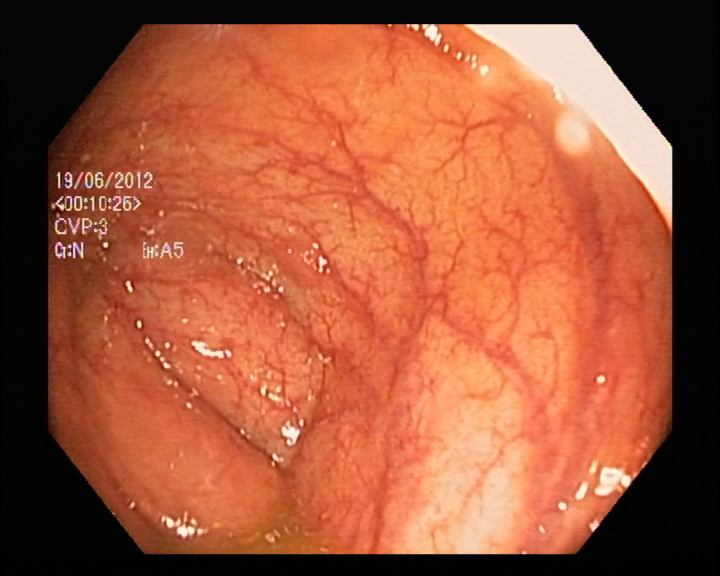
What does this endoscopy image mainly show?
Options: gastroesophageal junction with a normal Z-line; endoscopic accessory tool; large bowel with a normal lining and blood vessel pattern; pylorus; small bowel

large bowel with a normal lining and blood vessel pattern